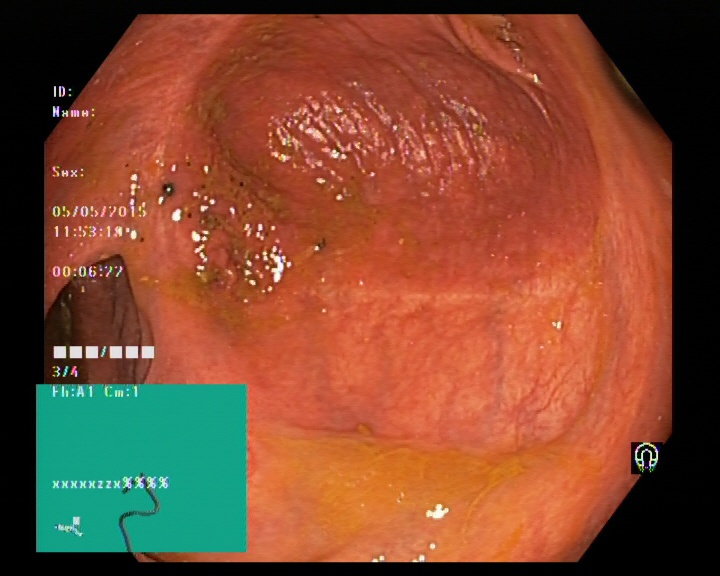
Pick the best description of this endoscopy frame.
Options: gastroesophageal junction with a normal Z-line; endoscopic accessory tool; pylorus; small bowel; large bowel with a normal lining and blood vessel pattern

large bowel with a normal lining and blood vessel pattern